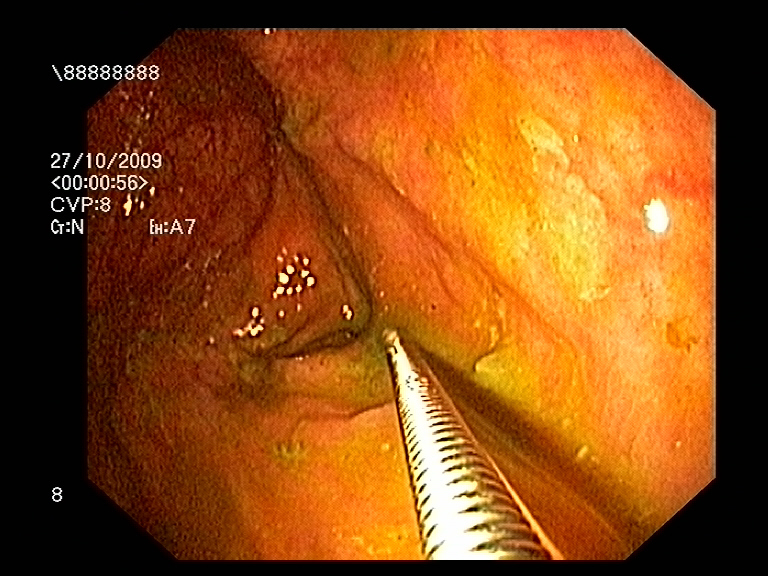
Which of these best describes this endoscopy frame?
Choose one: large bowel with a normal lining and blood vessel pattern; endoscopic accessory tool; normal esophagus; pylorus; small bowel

endoscopic accessory tool